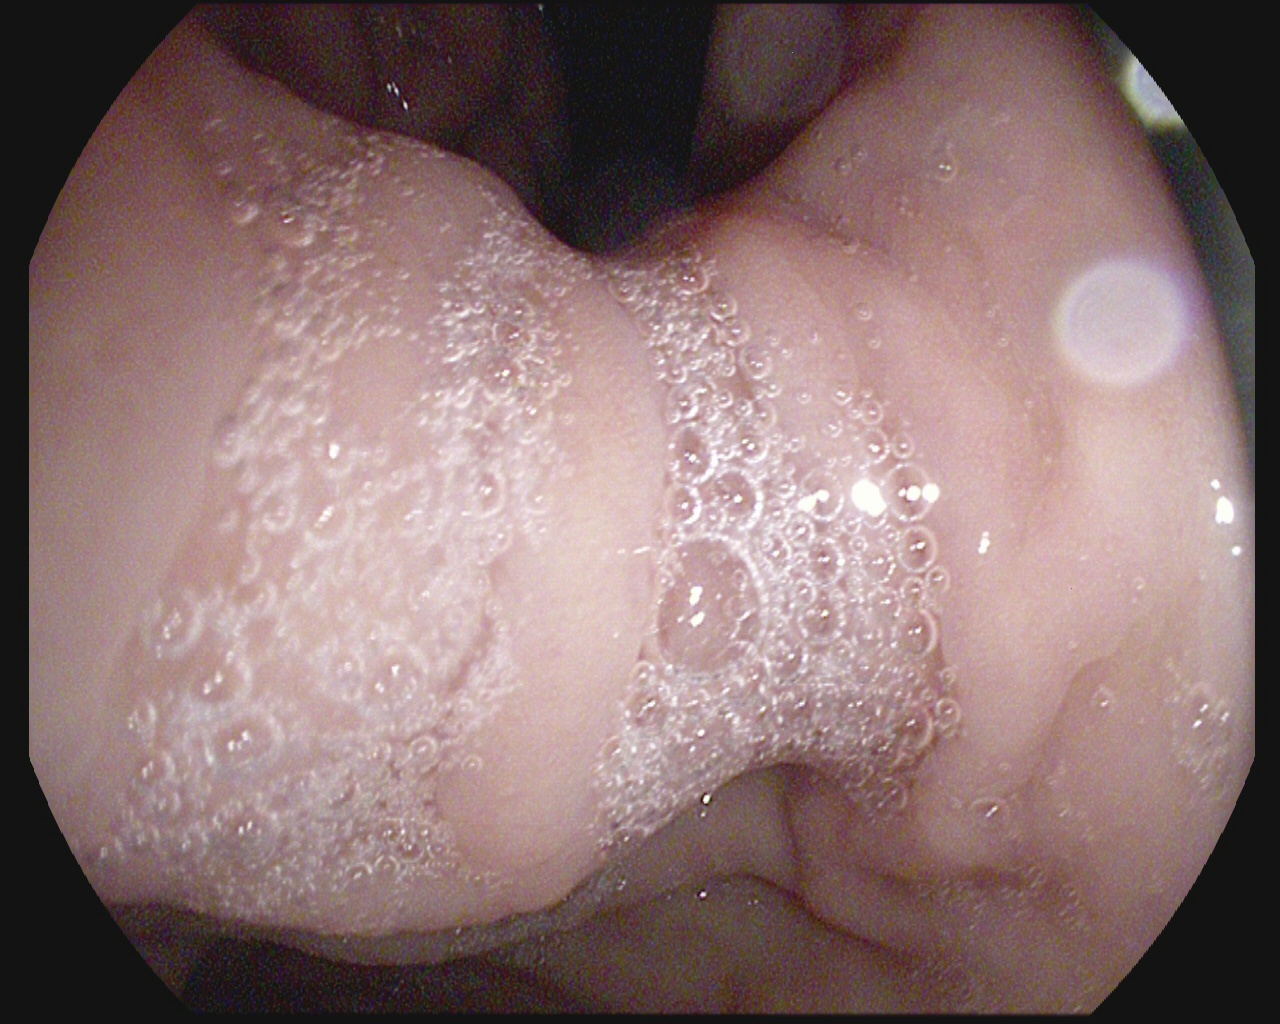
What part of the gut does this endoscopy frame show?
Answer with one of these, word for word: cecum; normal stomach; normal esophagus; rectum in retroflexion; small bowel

normal stomach